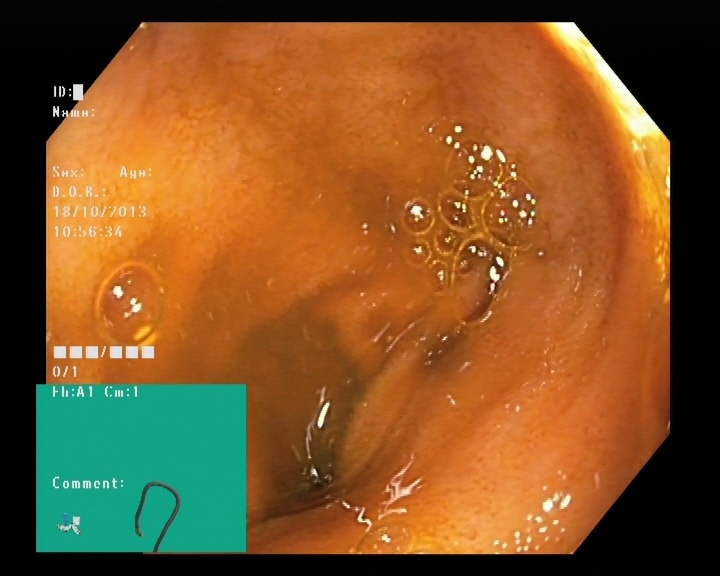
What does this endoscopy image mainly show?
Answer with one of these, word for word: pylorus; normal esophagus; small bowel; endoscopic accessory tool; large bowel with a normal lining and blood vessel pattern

large bowel with a normal lining and blood vessel pattern